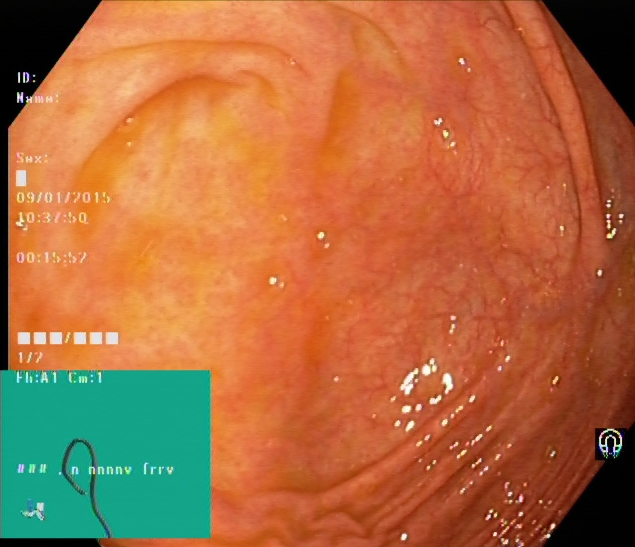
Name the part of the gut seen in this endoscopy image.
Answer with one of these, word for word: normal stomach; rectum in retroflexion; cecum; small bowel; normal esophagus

cecum